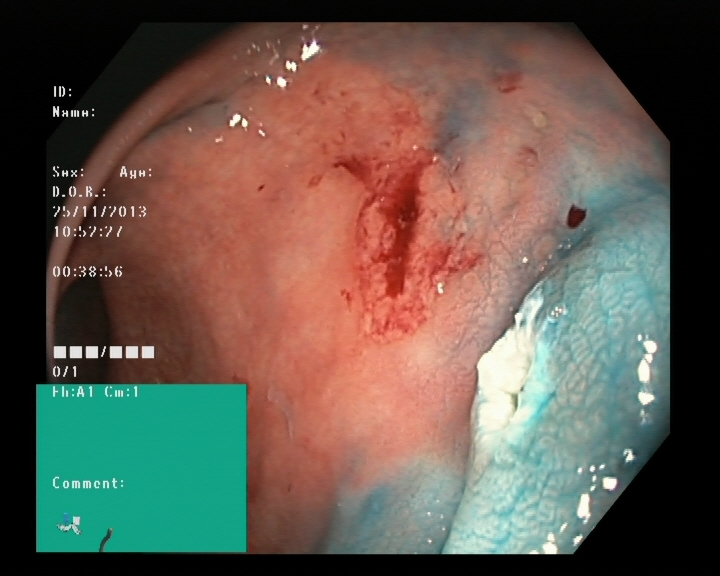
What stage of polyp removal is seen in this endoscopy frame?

dyed resection margin (post-polypectomy)